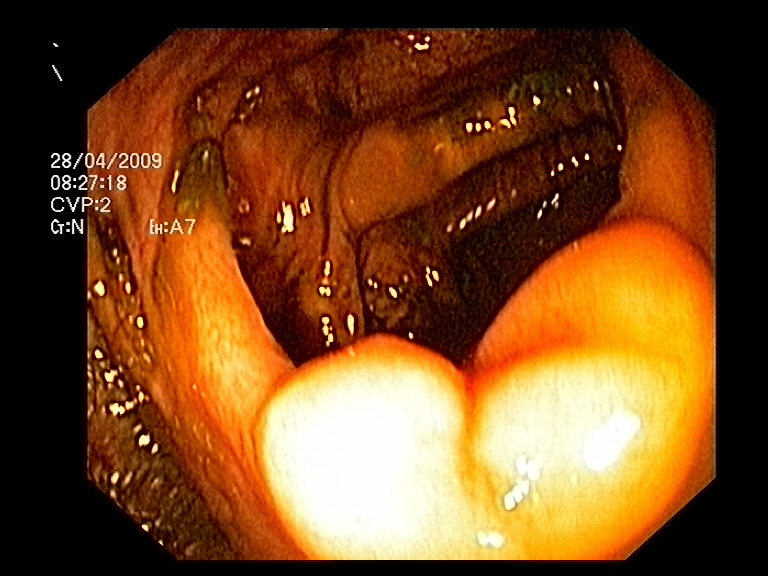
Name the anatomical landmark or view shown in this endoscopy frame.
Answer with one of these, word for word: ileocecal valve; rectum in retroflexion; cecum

ileocecal valve